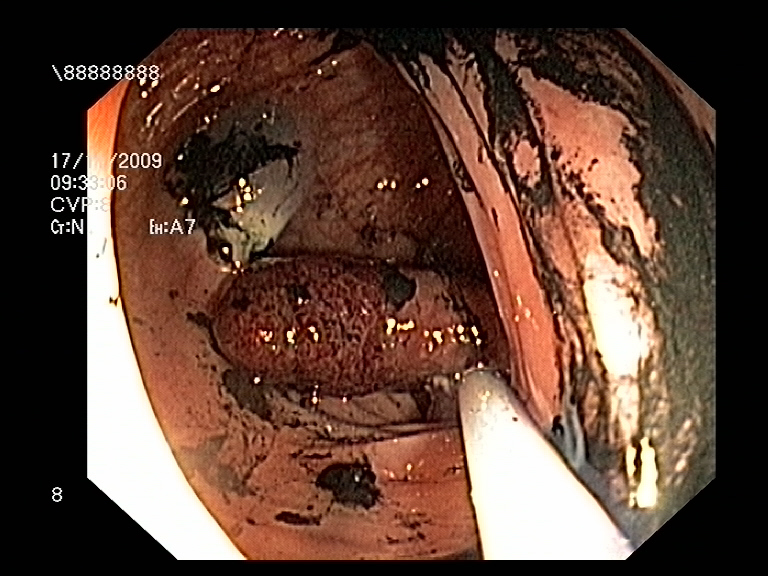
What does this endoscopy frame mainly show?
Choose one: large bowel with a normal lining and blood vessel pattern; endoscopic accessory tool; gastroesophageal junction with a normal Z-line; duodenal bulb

endoscopic accessory tool